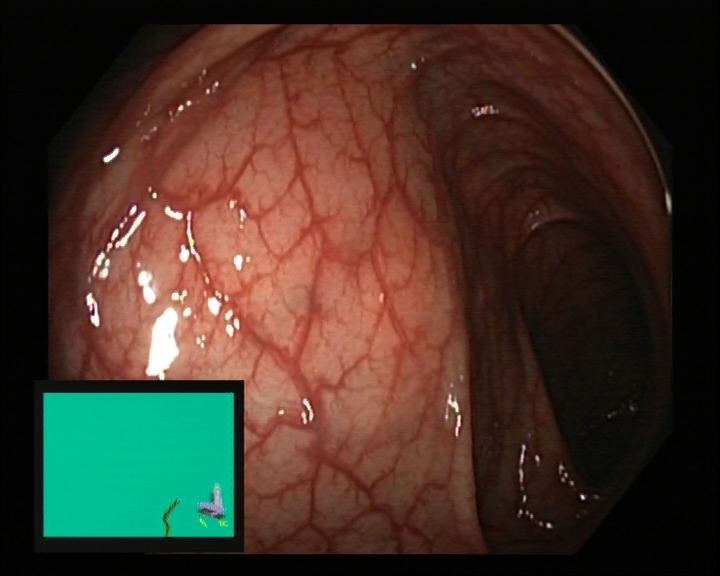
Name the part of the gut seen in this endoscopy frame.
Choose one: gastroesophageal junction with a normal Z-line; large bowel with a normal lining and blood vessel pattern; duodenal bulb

large bowel with a normal lining and blood vessel pattern